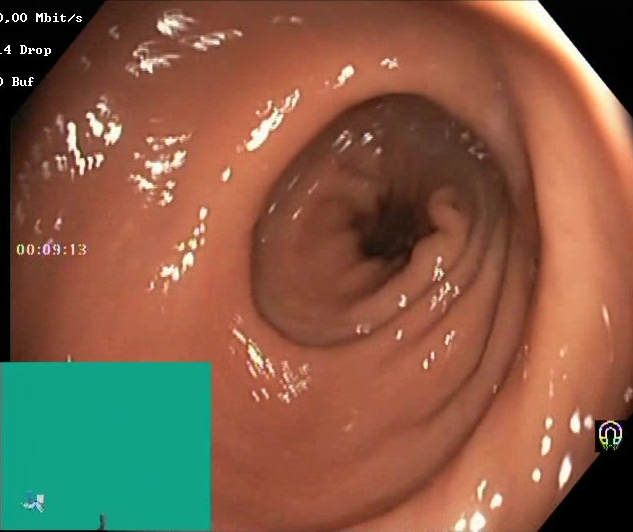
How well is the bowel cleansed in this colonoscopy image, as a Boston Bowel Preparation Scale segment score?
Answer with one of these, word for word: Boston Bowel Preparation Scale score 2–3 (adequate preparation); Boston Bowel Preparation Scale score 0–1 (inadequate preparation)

Boston Bowel Preparation Scale score 2–3 (adequate preparation)